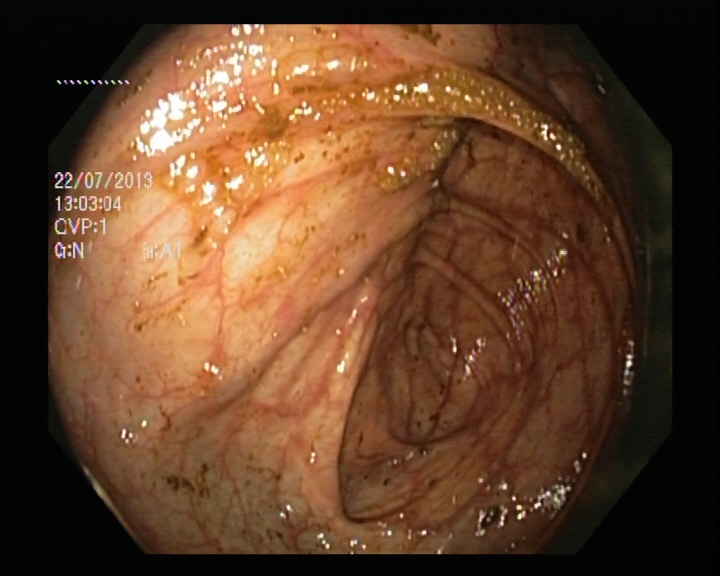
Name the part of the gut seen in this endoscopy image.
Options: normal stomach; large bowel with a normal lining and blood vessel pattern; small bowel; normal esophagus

large bowel with a normal lining and blood vessel pattern